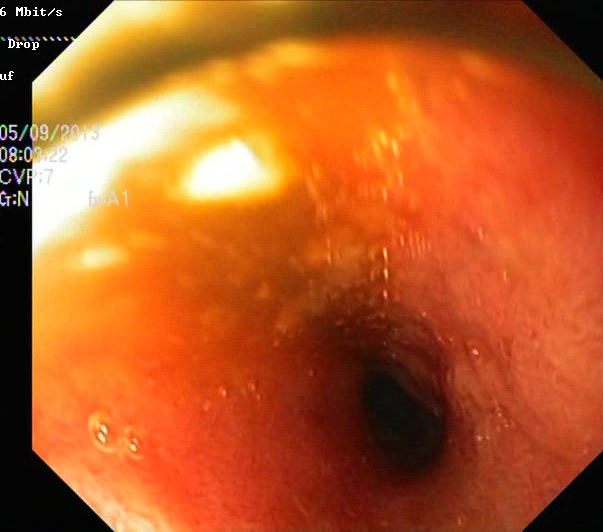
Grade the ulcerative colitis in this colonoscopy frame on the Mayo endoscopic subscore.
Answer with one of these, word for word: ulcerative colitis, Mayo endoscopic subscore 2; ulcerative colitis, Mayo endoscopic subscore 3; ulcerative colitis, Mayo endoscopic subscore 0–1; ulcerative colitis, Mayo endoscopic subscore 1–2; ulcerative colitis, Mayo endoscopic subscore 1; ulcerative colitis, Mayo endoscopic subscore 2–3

ulcerative colitis, Mayo endoscopic subscore 2